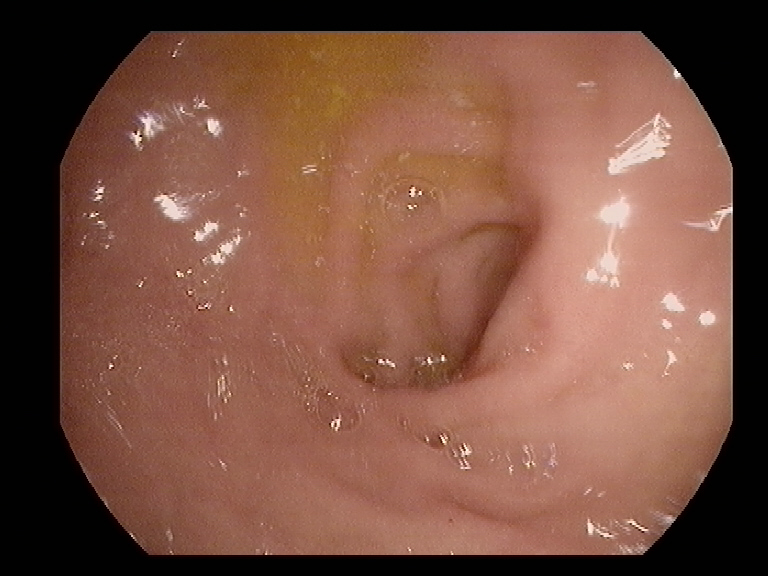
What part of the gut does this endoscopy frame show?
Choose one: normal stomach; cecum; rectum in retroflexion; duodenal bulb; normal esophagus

duodenal bulb